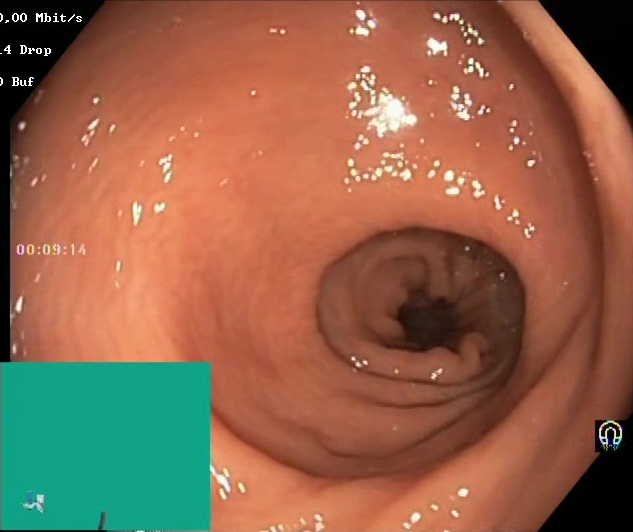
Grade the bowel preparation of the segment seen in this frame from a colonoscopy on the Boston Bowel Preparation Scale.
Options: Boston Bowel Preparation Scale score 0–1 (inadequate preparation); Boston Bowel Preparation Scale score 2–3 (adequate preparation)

Boston Bowel Preparation Scale score 2–3 (adequate preparation)